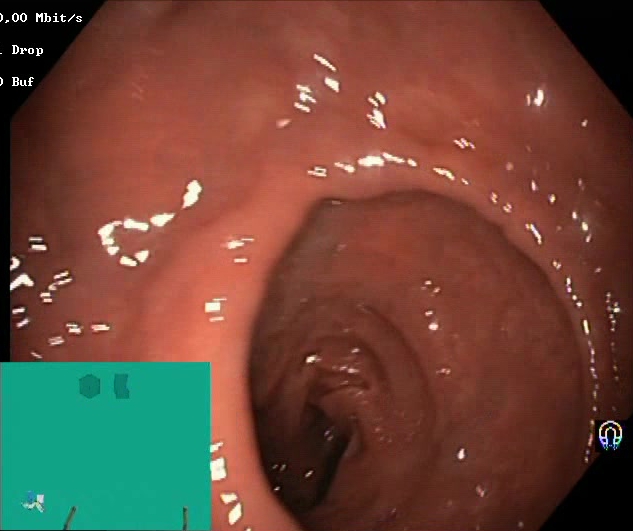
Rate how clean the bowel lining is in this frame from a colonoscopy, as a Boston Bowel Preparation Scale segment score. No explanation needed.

Boston Bowel Preparation Scale score 2–3 (adequate preparation)